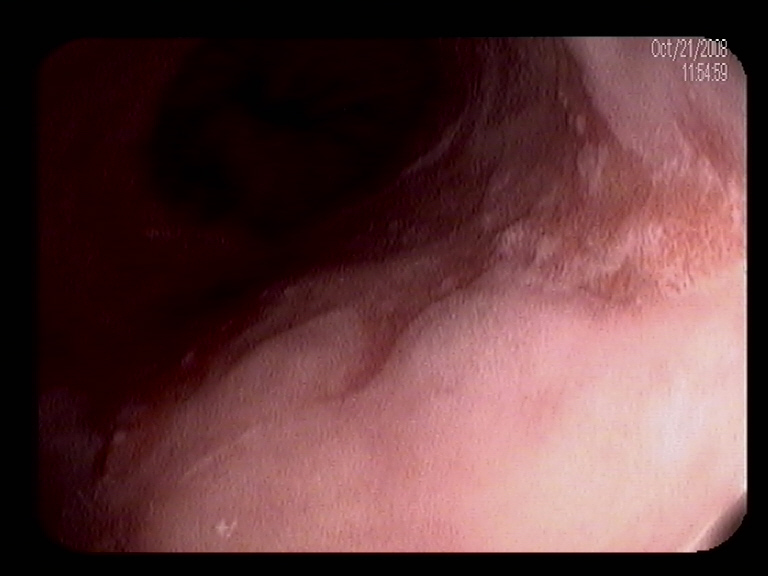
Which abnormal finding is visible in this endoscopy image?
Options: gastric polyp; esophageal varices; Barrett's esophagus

Barrett's esophagus